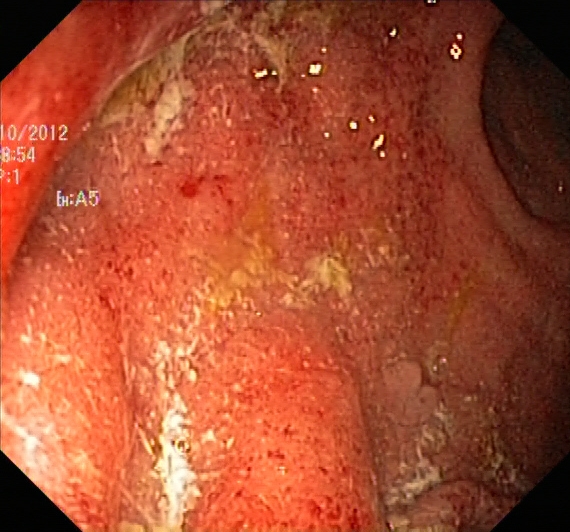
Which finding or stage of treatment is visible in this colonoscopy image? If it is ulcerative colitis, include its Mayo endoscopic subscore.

ulcerative colitis, Mayo endoscopic subscore 2